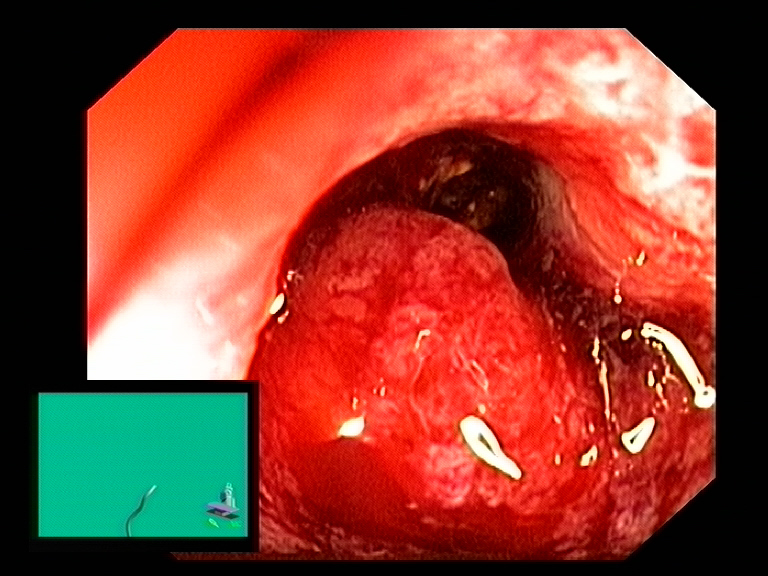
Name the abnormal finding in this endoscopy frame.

colorectal cancer